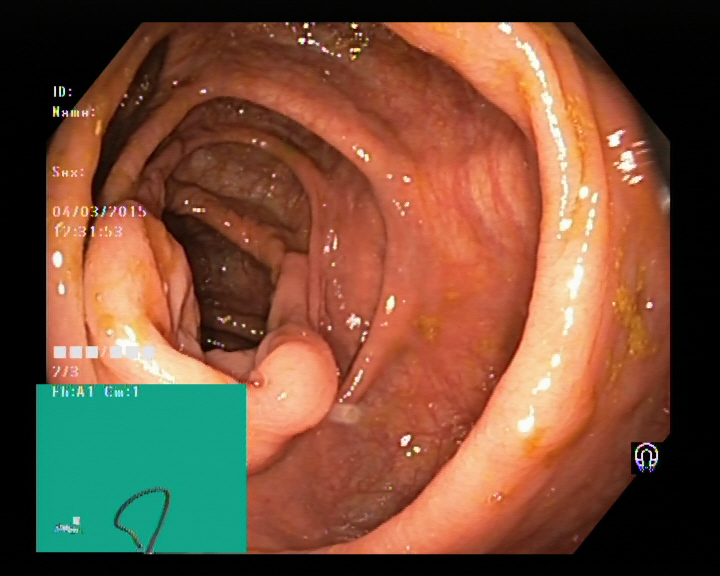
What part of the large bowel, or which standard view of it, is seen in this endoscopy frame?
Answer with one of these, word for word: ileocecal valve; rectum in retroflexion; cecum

ileocecal valve